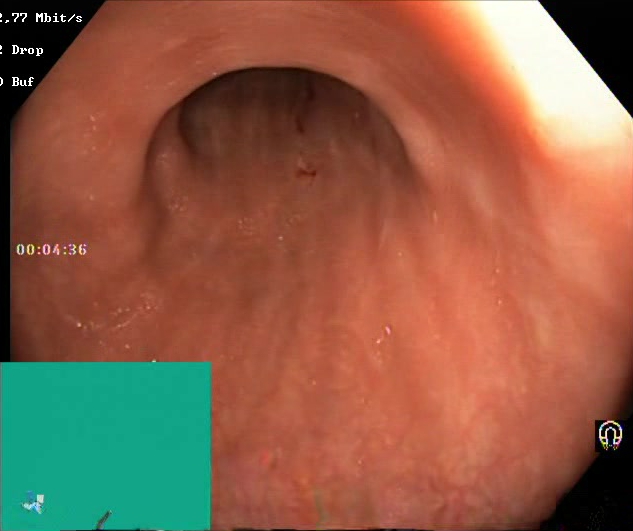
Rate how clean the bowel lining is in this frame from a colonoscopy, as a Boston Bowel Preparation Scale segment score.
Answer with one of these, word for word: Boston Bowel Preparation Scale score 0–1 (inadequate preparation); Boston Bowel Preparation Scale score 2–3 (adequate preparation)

Boston Bowel Preparation Scale score 2–3 (adequate preparation)